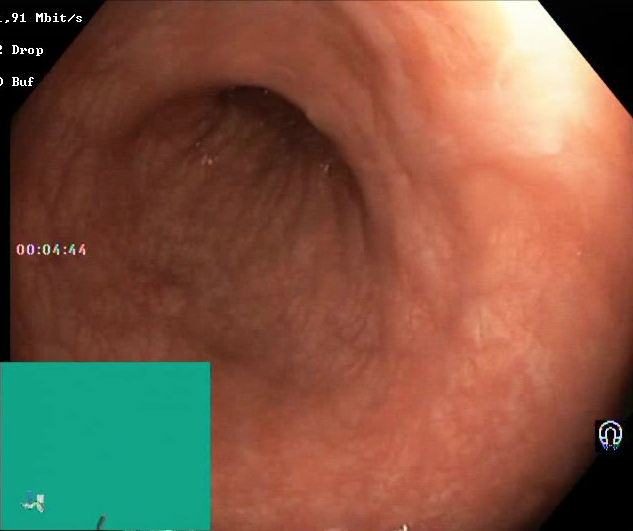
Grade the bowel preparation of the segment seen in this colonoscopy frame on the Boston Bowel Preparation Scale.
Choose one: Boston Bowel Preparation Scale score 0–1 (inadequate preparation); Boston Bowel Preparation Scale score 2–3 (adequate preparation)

Boston Bowel Preparation Scale score 2–3 (adequate preparation)